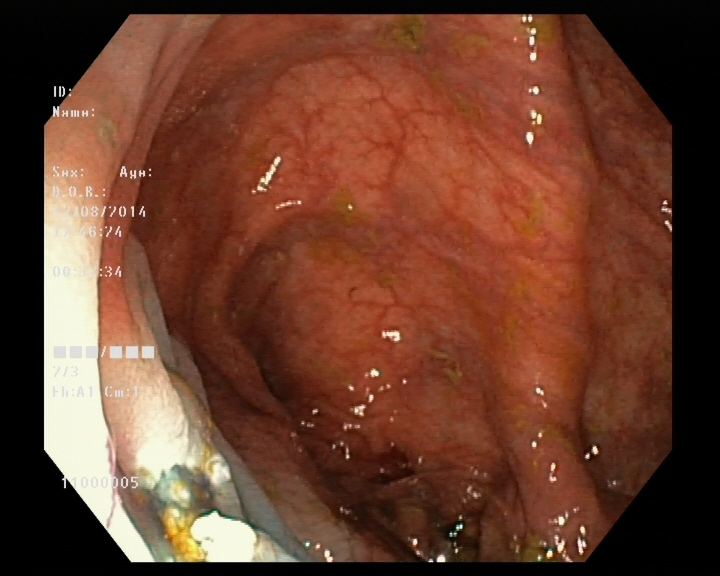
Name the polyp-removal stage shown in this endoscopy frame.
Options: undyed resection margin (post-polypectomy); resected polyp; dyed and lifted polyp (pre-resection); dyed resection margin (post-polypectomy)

dyed resection margin (post-polypectomy)